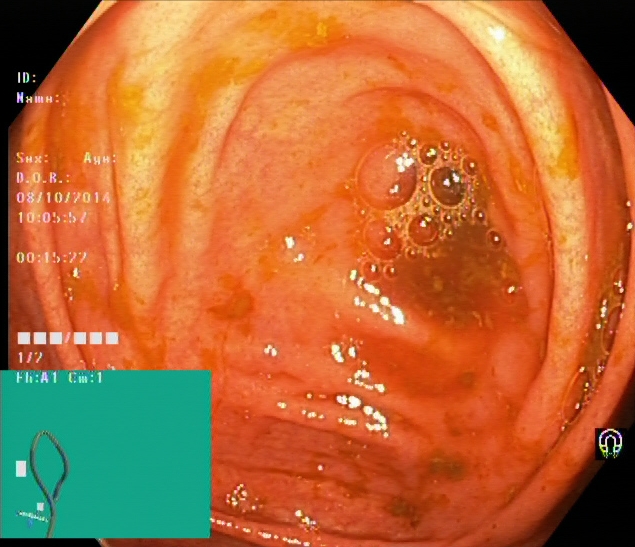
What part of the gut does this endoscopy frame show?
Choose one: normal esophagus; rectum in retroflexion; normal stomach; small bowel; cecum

cecum